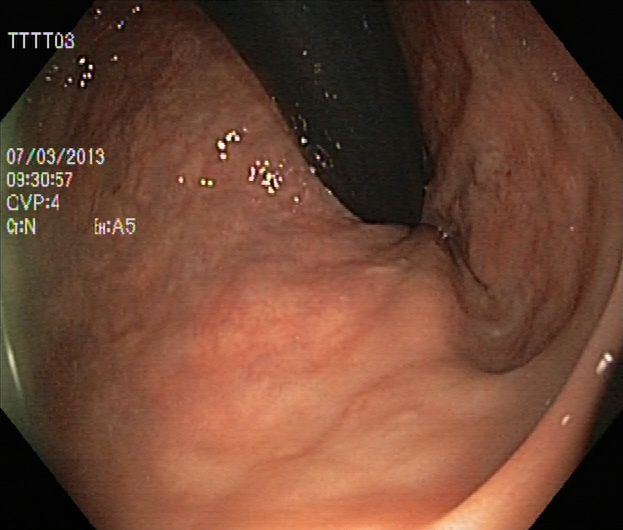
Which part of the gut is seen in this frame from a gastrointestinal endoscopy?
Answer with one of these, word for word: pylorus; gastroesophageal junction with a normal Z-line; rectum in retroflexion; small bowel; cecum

rectum in retroflexion